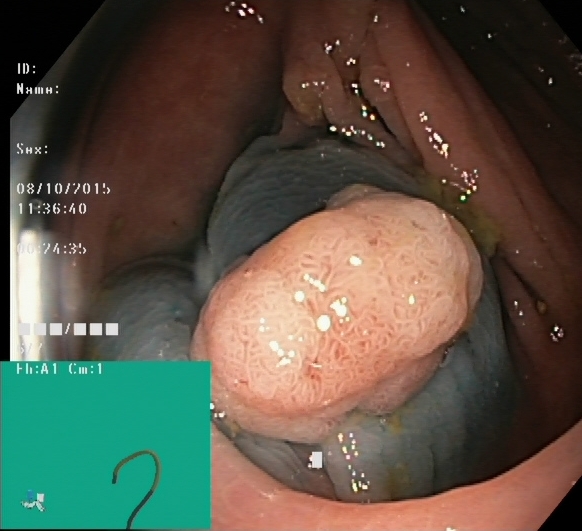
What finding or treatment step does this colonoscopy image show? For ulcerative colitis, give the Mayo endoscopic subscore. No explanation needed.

dyed and lifted polyp (pre-resection)